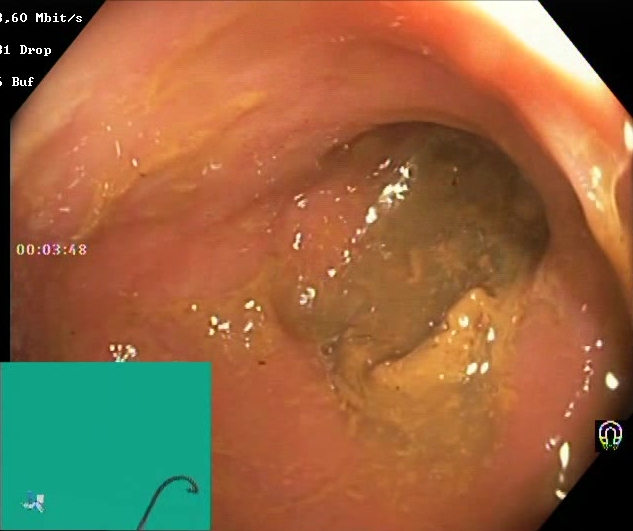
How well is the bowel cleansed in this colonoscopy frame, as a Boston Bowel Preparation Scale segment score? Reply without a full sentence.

Boston Bowel Preparation Scale score 0–1 (inadequate preparation)